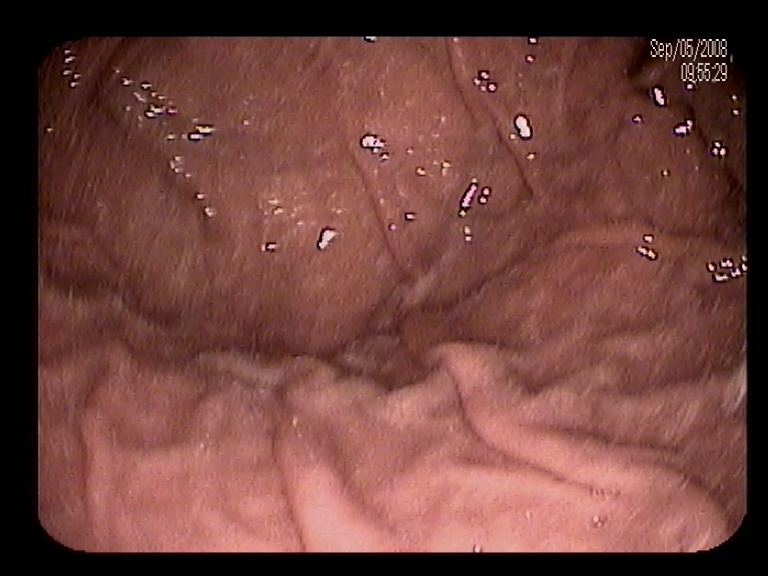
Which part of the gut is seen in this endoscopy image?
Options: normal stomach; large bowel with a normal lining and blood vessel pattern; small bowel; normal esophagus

normal stomach